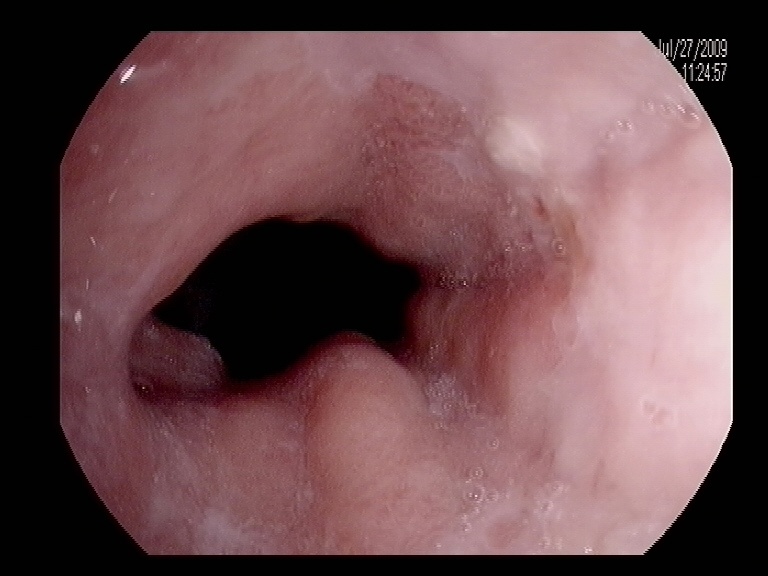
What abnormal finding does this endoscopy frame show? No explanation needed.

esophagitis